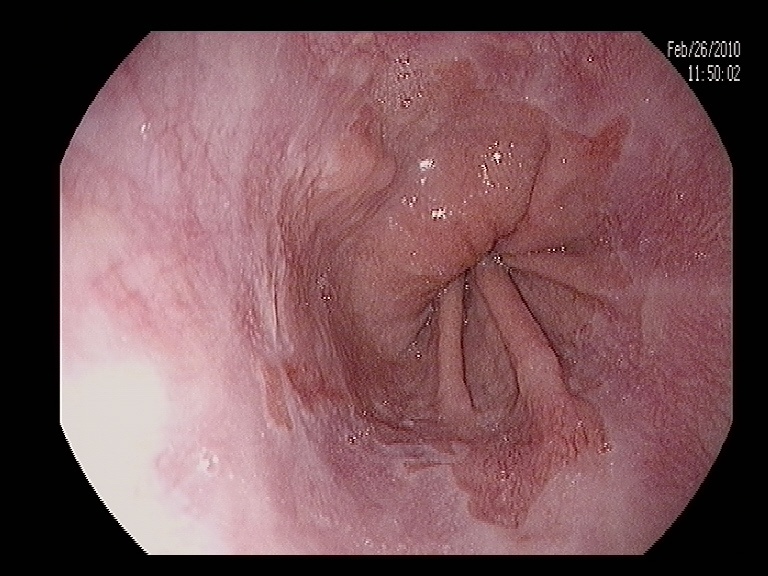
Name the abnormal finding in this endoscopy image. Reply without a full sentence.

Barrett's esophagus